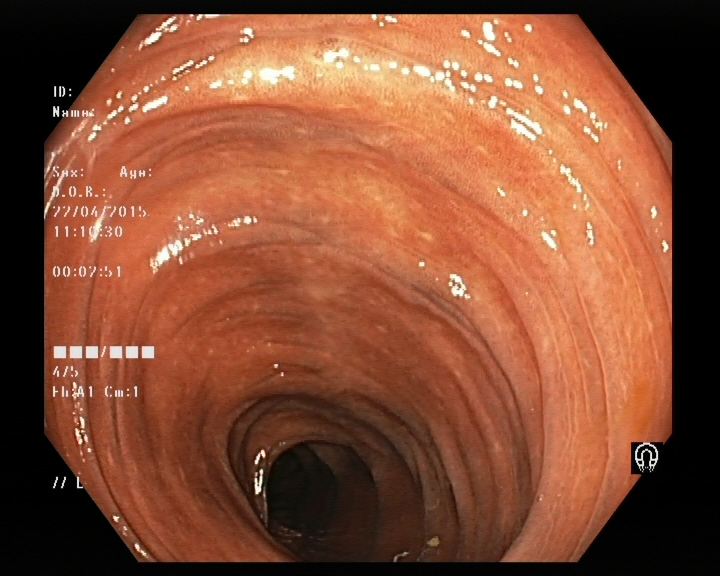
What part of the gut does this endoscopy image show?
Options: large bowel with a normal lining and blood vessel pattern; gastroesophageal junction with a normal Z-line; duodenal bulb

large bowel with a normal lining and blood vessel pattern